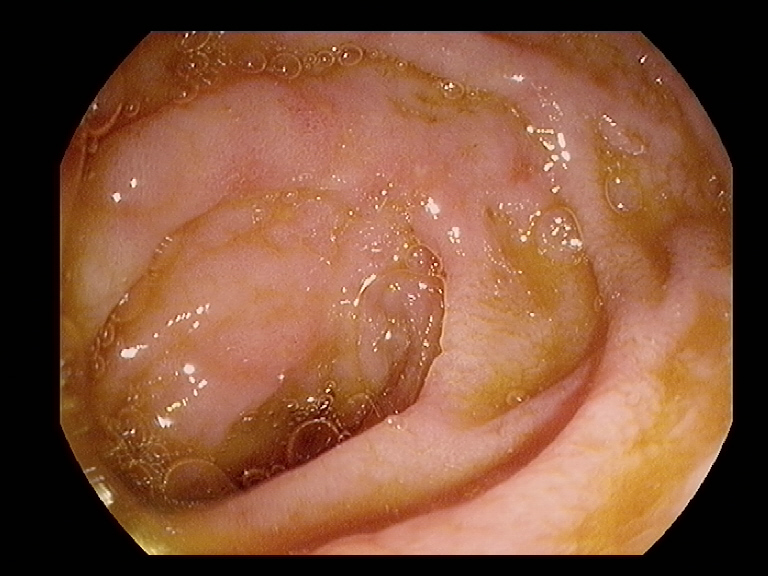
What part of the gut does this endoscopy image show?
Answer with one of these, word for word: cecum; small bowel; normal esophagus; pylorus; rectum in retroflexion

small bowel